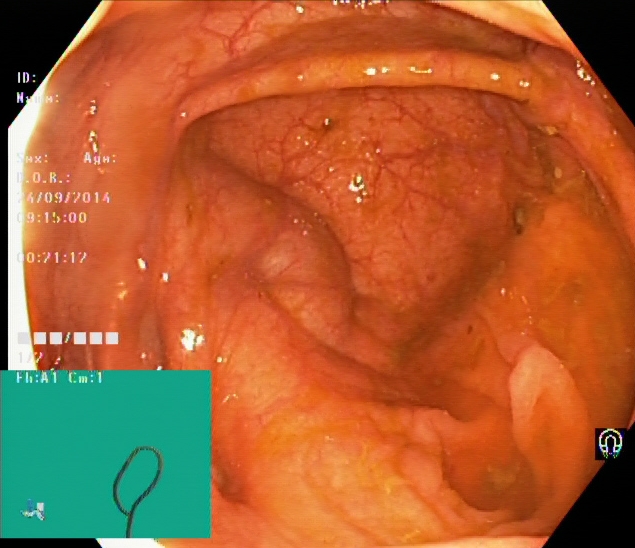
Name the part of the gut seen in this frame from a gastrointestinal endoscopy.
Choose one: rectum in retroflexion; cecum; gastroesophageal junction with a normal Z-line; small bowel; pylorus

cecum